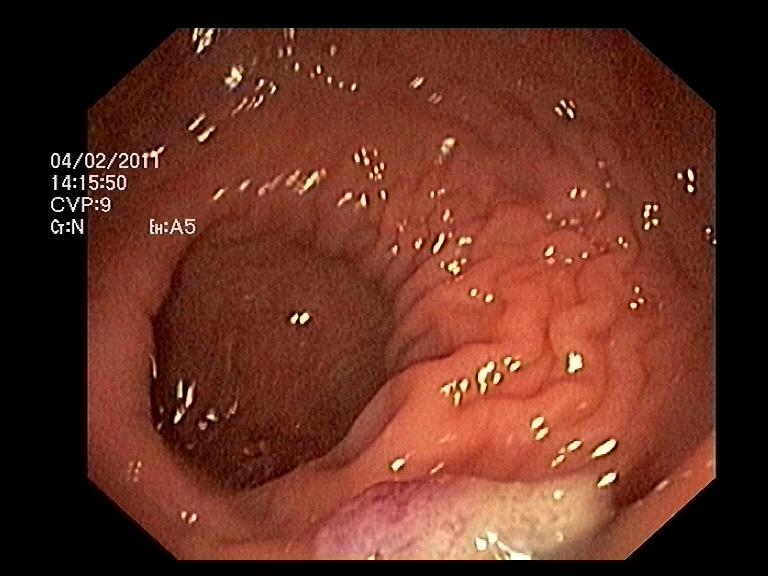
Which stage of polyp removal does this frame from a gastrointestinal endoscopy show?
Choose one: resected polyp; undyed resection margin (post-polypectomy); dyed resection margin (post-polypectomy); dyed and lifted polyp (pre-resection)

resected polyp